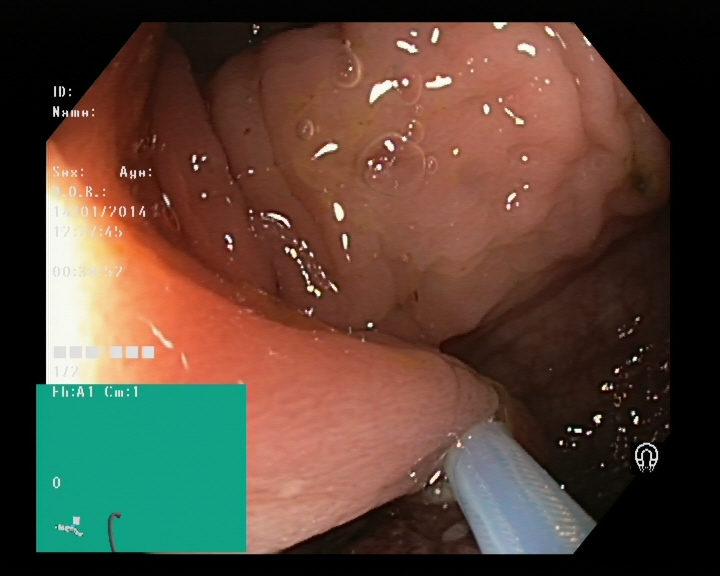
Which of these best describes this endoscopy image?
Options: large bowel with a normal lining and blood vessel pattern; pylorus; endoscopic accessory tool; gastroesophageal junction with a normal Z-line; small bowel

endoscopic accessory tool